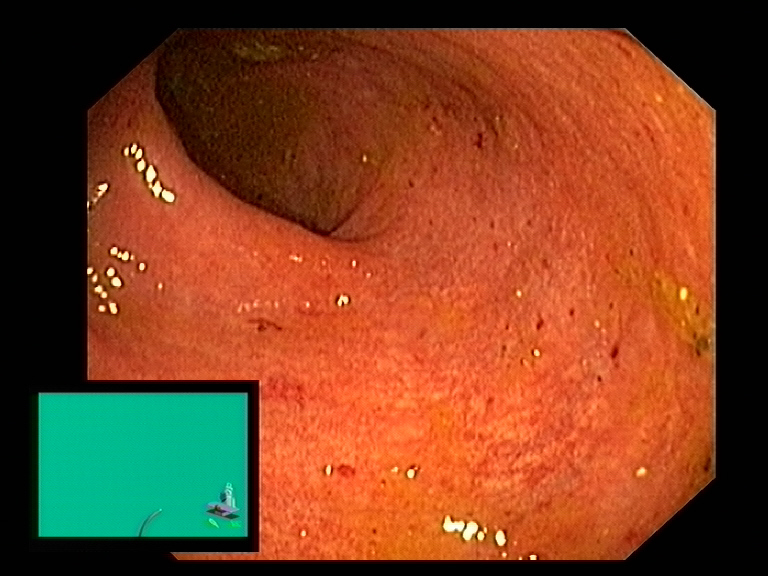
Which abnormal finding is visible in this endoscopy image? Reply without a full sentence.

mucosal inflammation of the large bowel